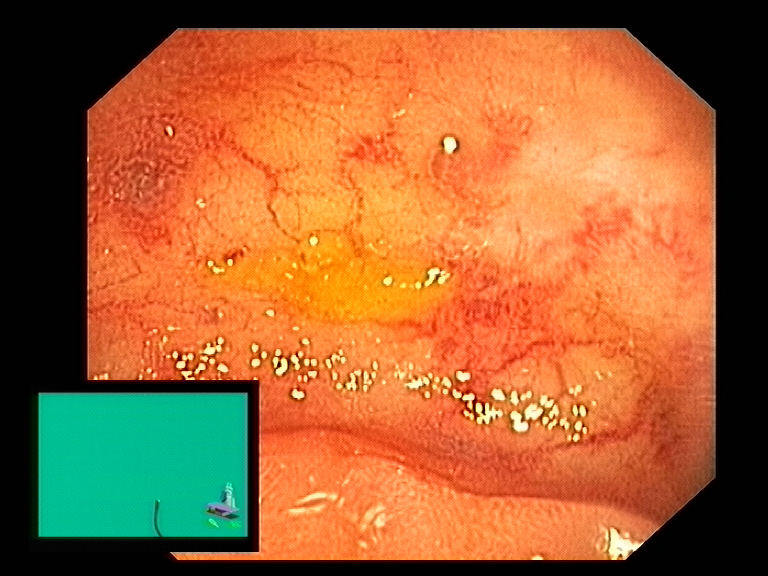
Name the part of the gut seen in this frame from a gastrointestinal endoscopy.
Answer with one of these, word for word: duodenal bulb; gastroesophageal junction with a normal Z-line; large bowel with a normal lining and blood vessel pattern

large bowel with a normal lining and blood vessel pattern